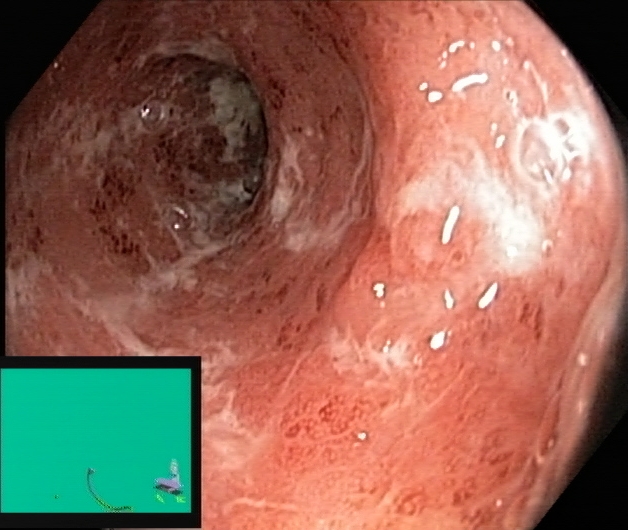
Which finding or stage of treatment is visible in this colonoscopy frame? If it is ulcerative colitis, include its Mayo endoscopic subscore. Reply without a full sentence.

ulcerative colitis, Mayo endoscopic subscore 2